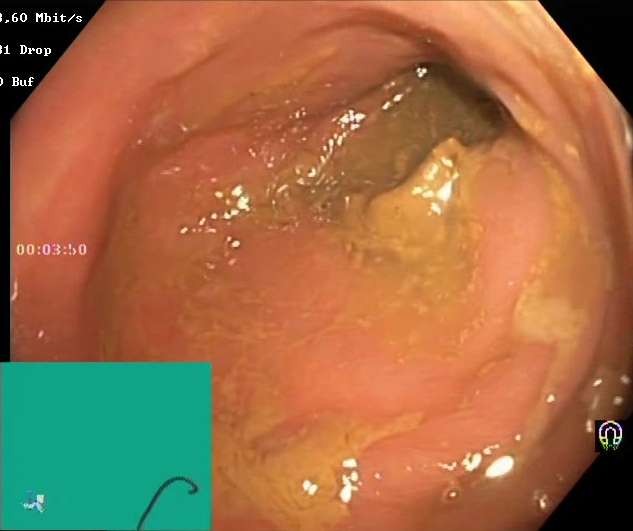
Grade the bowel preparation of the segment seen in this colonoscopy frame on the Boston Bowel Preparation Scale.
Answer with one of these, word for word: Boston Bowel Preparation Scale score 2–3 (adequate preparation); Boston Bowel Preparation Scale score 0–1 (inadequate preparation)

Boston Bowel Preparation Scale score 0–1 (inadequate preparation)